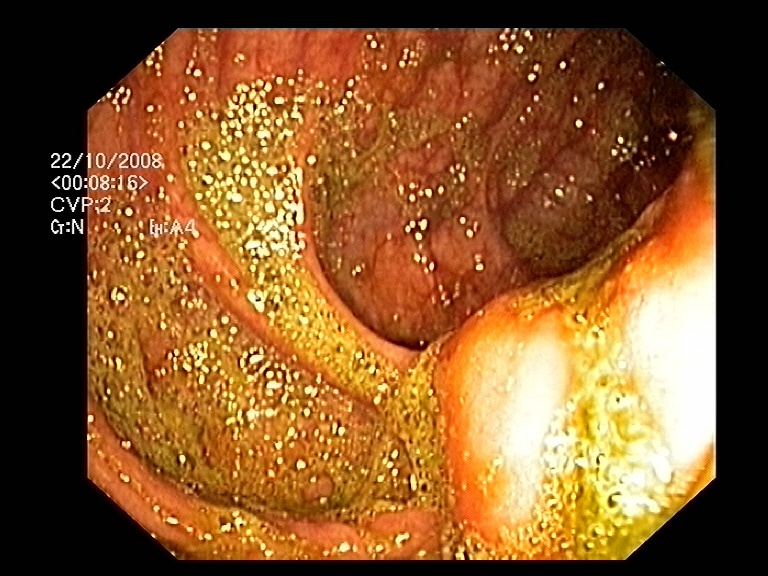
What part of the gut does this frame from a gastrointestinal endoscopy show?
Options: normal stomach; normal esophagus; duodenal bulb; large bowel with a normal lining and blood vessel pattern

large bowel with a normal lining and blood vessel pattern